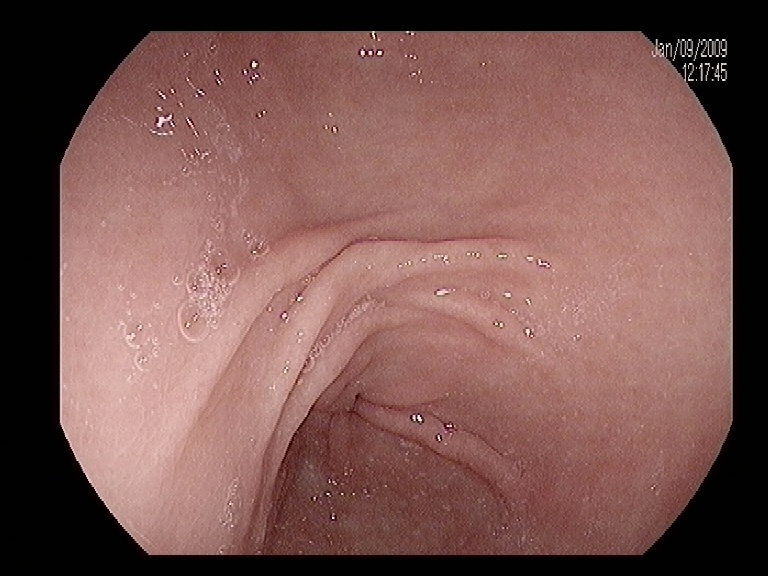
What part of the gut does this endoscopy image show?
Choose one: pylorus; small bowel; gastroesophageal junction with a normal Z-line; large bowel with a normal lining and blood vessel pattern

pylorus